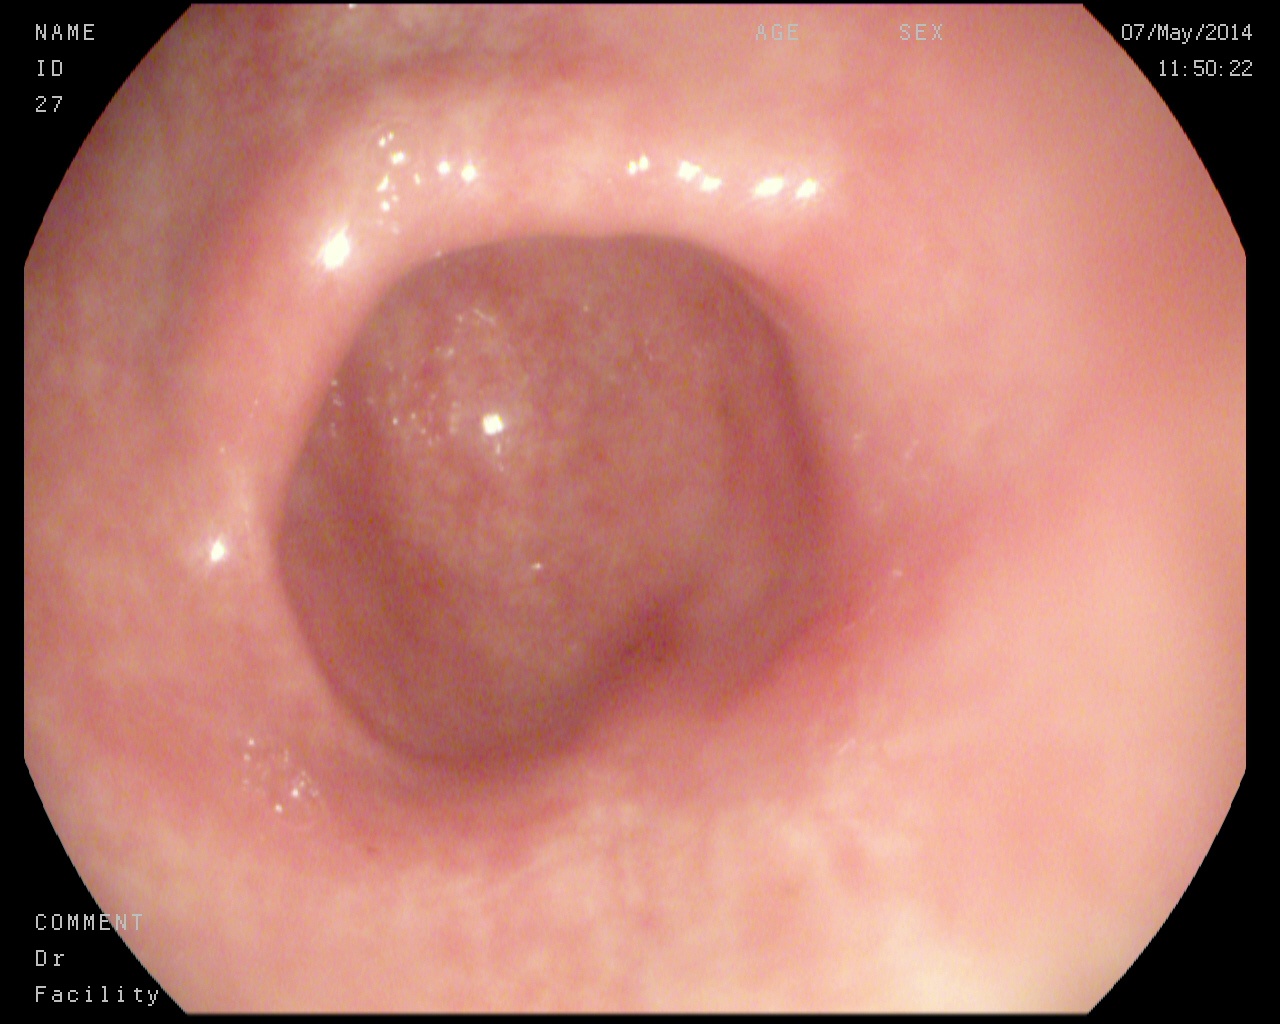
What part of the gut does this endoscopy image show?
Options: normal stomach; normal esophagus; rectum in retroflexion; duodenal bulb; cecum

normal stomach